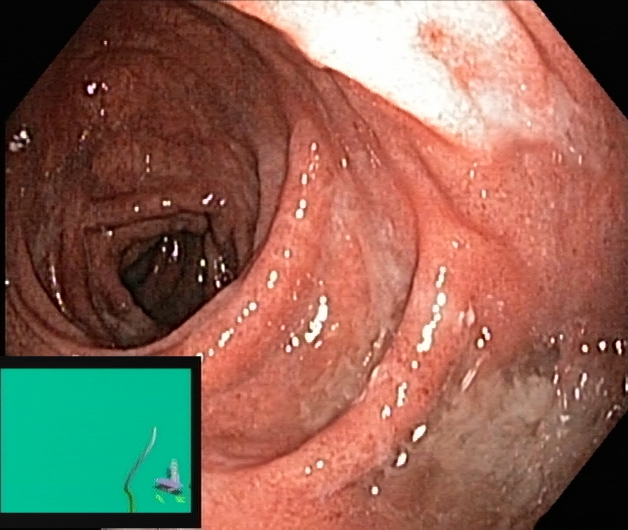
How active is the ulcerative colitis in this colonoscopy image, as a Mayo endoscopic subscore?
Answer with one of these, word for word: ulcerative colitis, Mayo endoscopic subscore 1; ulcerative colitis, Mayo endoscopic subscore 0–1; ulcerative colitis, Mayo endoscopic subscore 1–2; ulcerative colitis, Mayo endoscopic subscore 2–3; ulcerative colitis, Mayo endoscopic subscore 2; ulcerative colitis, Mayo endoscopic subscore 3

ulcerative colitis, Mayo endoscopic subscore 1